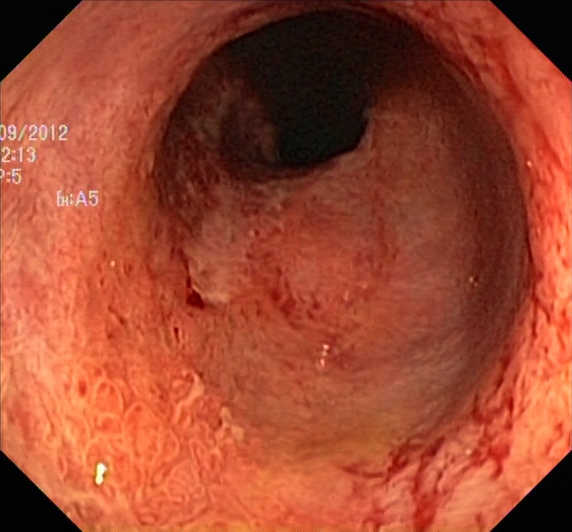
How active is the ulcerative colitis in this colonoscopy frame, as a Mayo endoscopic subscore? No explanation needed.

ulcerative colitis, Mayo endoscopic subscore 2